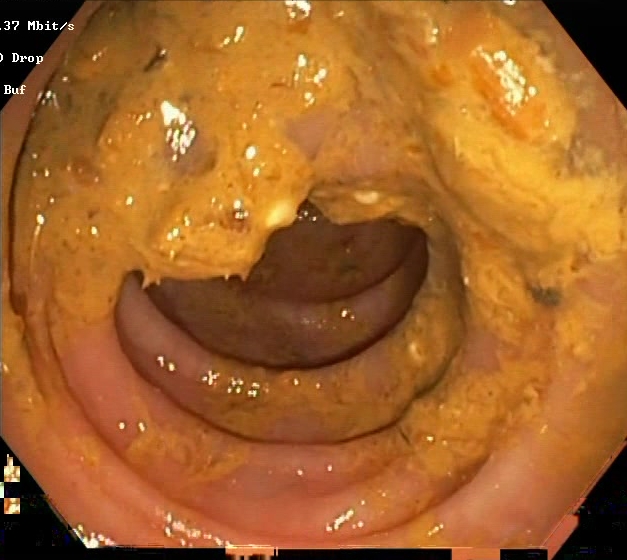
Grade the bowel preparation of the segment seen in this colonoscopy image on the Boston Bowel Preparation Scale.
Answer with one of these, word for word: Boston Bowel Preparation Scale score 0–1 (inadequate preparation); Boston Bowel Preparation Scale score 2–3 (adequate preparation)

Boston Bowel Preparation Scale score 0–1 (inadequate preparation)